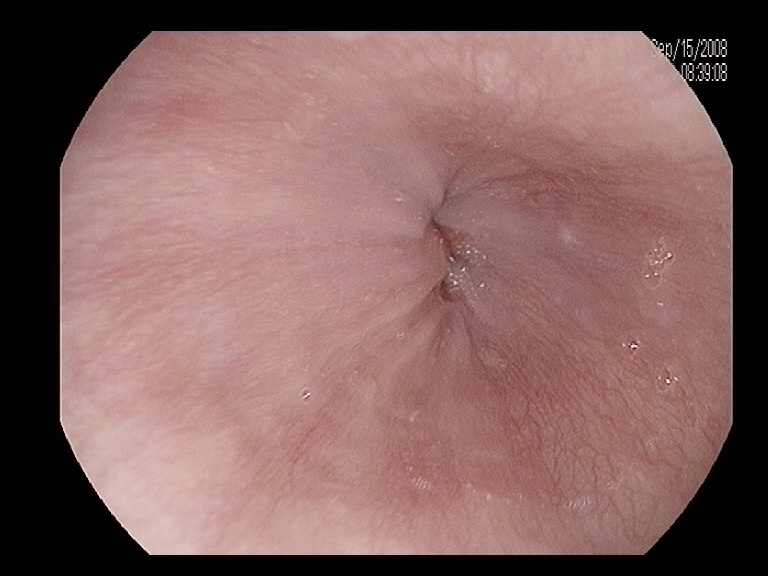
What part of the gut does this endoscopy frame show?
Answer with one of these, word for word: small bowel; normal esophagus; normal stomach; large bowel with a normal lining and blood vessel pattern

normal esophagus